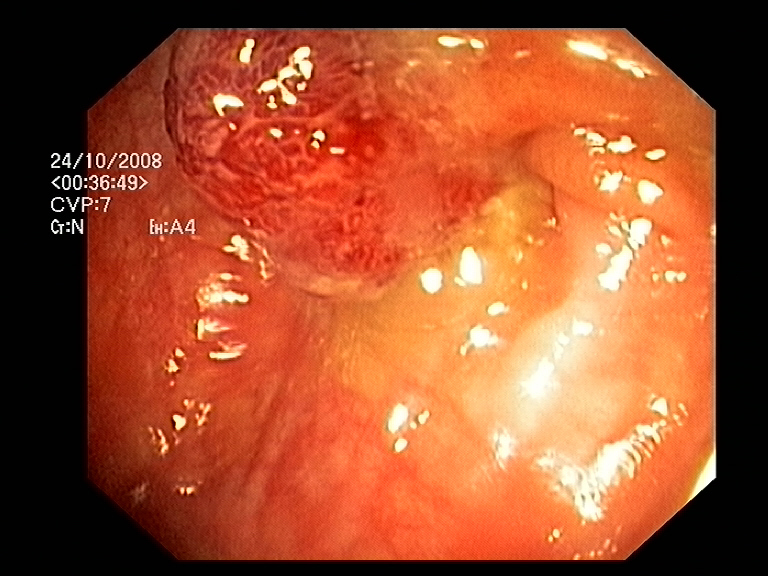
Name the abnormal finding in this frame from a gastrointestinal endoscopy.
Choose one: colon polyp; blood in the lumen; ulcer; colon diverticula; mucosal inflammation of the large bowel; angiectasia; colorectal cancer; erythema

colon polyp